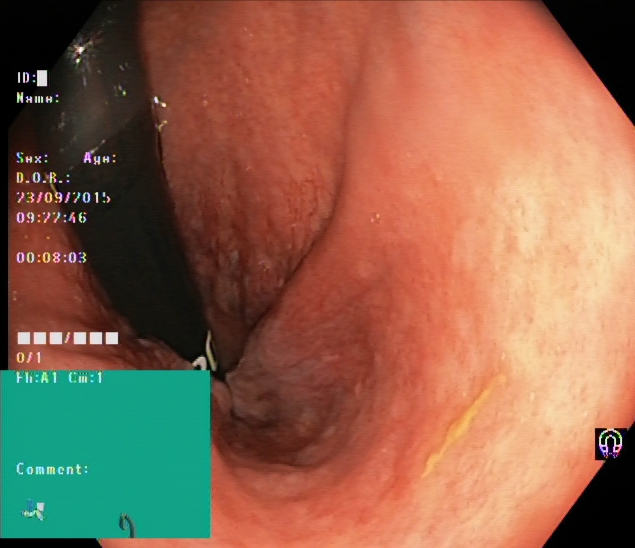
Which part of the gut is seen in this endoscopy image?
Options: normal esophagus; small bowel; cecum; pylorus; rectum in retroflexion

rectum in retroflexion